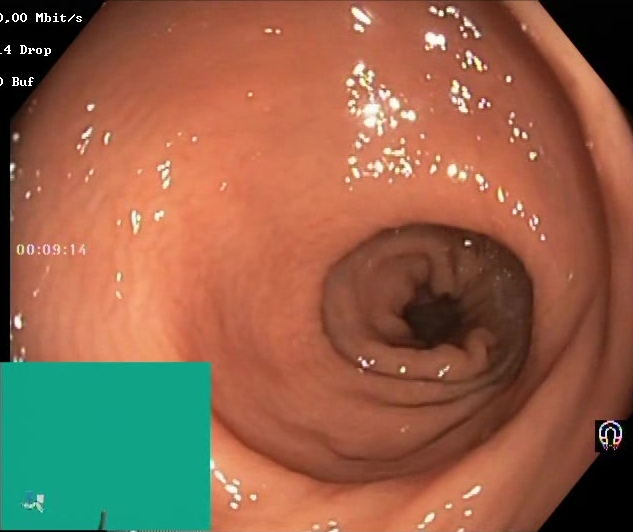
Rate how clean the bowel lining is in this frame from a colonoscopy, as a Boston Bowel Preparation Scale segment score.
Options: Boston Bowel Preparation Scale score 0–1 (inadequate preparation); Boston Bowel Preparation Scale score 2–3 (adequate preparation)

Boston Bowel Preparation Scale score 2–3 (adequate preparation)